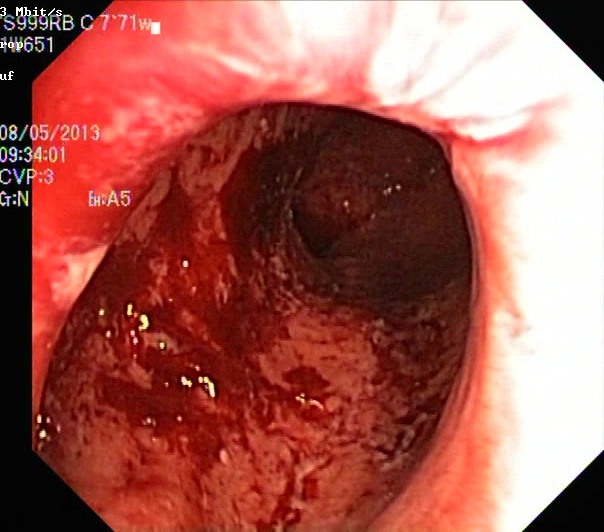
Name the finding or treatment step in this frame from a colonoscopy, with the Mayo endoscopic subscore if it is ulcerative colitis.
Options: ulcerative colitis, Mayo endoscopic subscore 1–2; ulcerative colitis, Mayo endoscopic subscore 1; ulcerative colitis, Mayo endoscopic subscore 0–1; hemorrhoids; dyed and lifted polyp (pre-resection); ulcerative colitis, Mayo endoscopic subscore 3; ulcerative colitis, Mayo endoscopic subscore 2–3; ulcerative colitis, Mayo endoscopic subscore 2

ulcerative colitis, Mayo endoscopic subscore 3